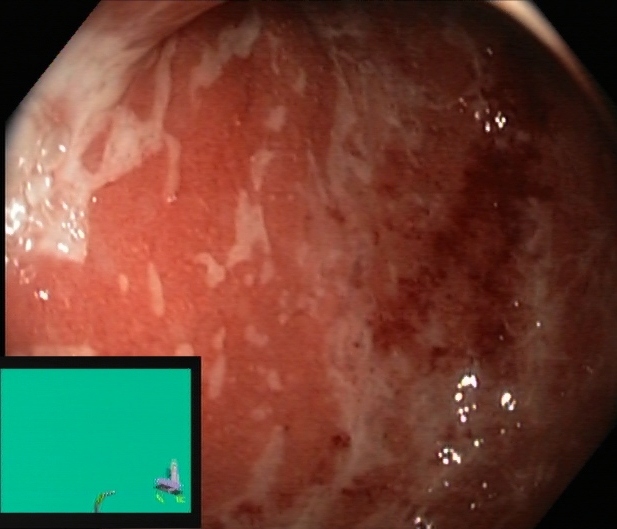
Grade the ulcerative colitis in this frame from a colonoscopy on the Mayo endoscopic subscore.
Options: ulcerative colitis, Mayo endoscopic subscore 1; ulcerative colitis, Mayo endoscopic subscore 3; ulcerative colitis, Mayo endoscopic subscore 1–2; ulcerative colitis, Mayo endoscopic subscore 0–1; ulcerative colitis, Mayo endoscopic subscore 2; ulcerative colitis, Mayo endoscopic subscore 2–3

ulcerative colitis, Mayo endoscopic subscore 2